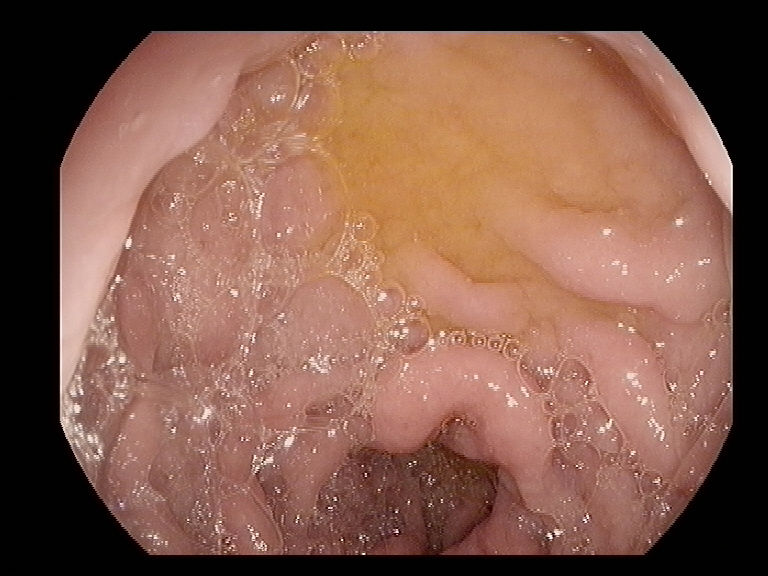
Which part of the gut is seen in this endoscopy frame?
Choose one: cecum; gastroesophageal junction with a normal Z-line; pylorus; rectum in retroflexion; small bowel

small bowel